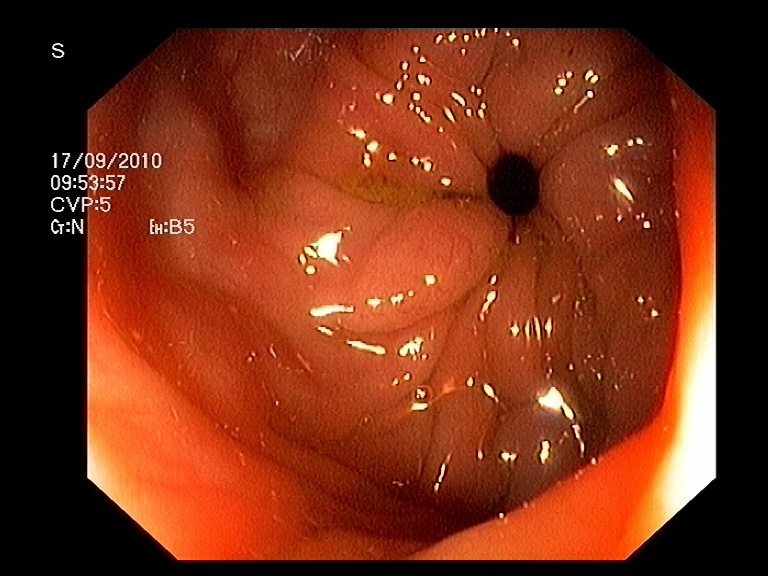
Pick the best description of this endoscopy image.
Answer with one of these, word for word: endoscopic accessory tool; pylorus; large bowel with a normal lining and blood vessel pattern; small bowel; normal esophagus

pylorus